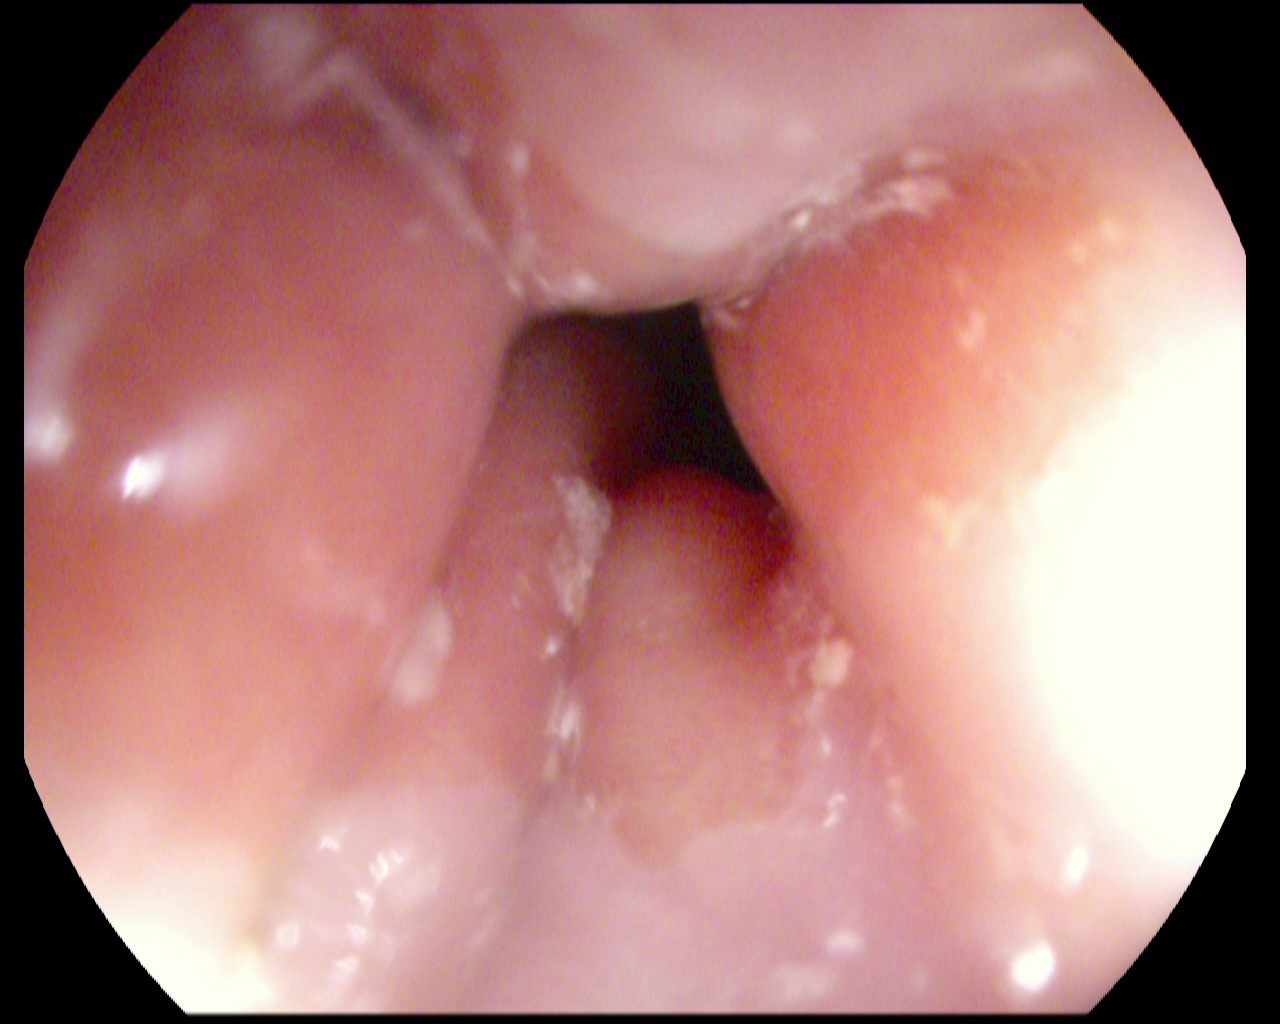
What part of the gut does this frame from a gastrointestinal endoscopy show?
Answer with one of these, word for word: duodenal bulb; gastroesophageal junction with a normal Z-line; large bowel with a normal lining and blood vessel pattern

gastroesophageal junction with a normal Z-line